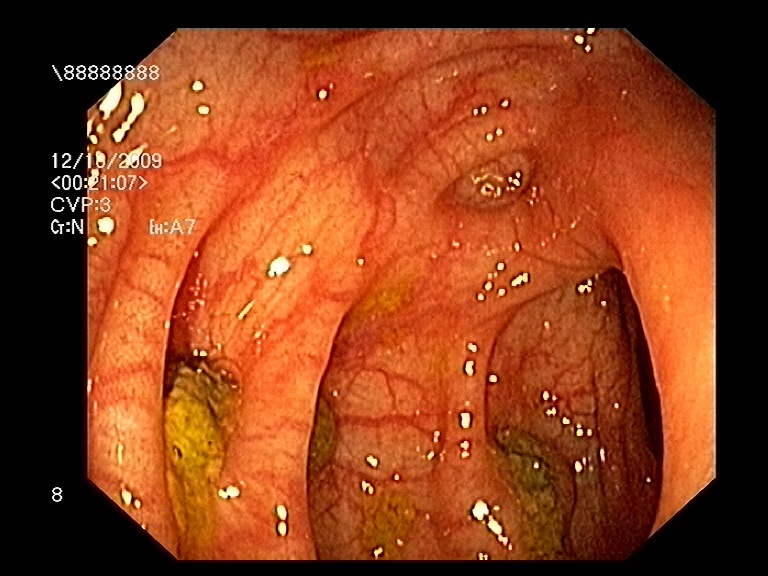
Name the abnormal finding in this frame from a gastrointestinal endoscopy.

colon diverticula